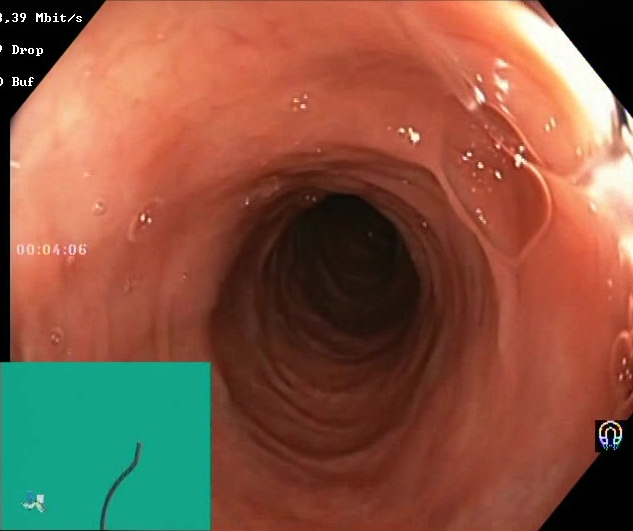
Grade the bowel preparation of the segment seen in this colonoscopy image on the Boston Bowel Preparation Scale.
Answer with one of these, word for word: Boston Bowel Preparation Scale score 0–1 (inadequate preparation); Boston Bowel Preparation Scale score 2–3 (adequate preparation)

Boston Bowel Preparation Scale score 2–3 (adequate preparation)